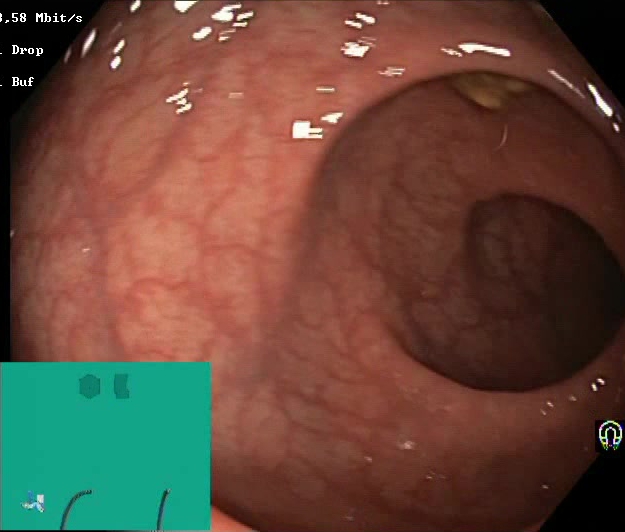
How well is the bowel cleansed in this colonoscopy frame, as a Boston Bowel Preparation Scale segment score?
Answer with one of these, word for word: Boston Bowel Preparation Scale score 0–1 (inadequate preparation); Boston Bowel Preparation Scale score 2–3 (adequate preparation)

Boston Bowel Preparation Scale score 2–3 (adequate preparation)